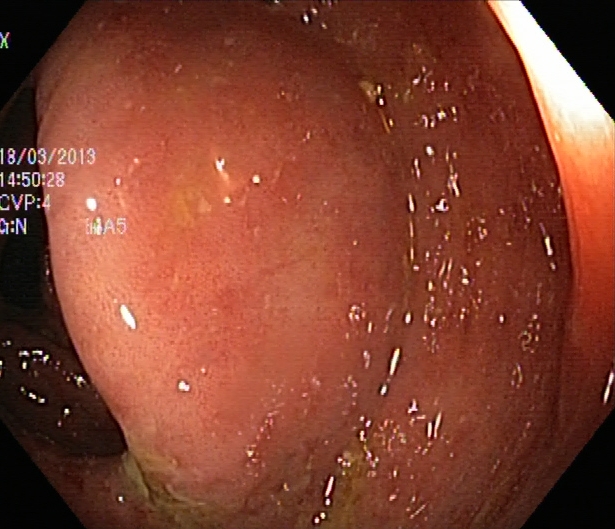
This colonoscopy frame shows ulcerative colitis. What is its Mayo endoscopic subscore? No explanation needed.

ulcerative colitis, Mayo endoscopic subscore 2